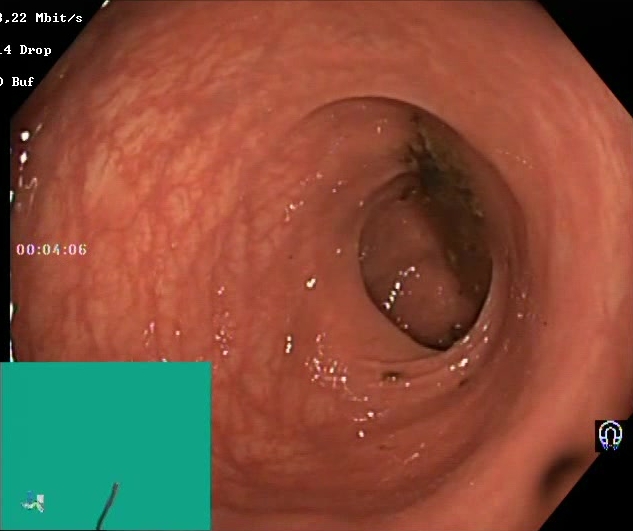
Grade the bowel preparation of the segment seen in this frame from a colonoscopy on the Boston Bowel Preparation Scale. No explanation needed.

Boston Bowel Preparation Scale score 0–1 (inadequate preparation)